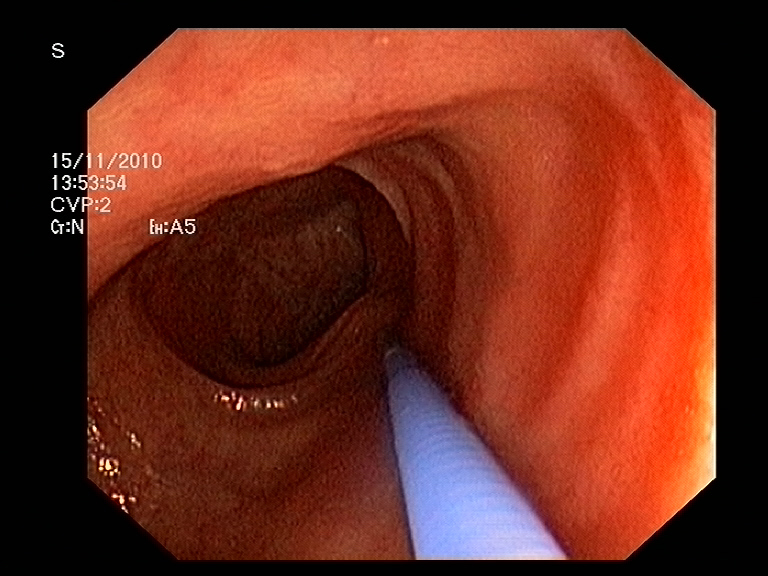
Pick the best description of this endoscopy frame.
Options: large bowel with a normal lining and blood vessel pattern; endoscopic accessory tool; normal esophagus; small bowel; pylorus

endoscopic accessory tool